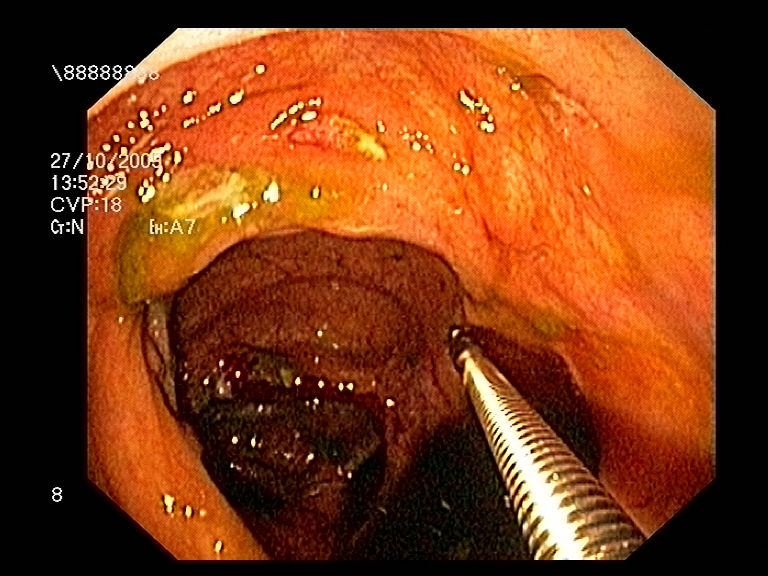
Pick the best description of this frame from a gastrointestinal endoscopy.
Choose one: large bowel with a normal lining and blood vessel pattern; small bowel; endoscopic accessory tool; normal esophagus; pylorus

endoscopic accessory tool